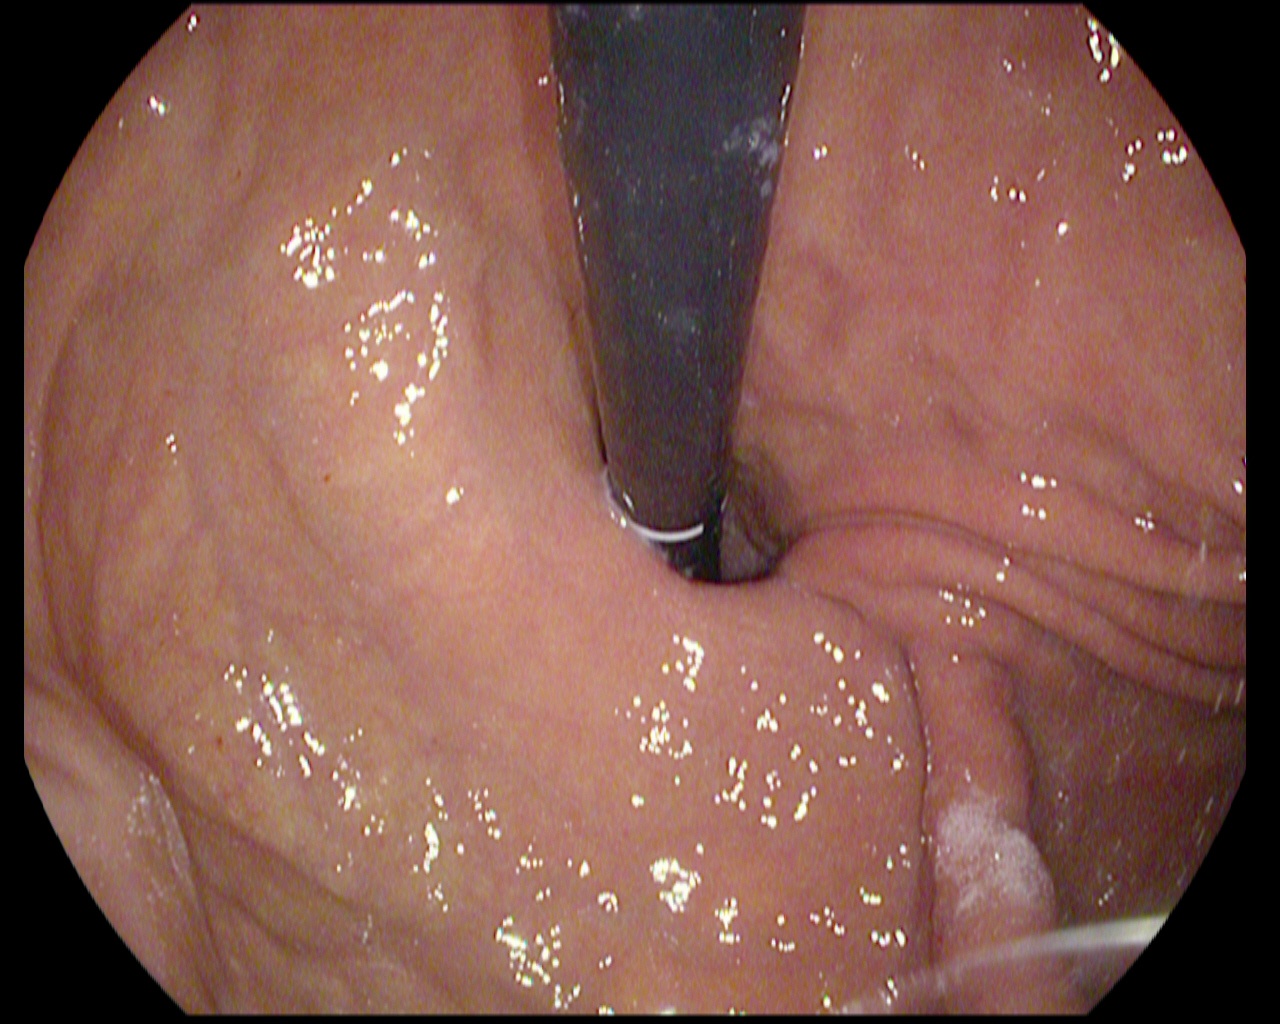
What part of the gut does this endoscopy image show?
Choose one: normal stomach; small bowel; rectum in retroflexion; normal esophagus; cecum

normal stomach